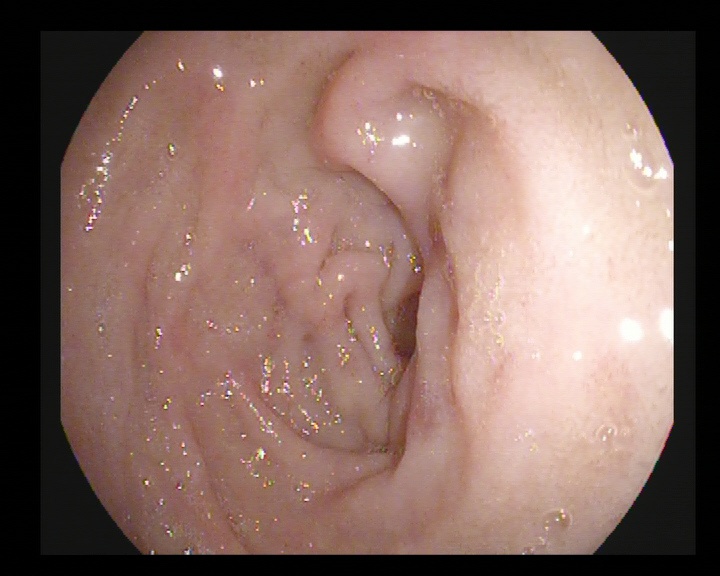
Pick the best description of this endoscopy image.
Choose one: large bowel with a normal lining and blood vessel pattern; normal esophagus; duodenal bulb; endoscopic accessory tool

duodenal bulb